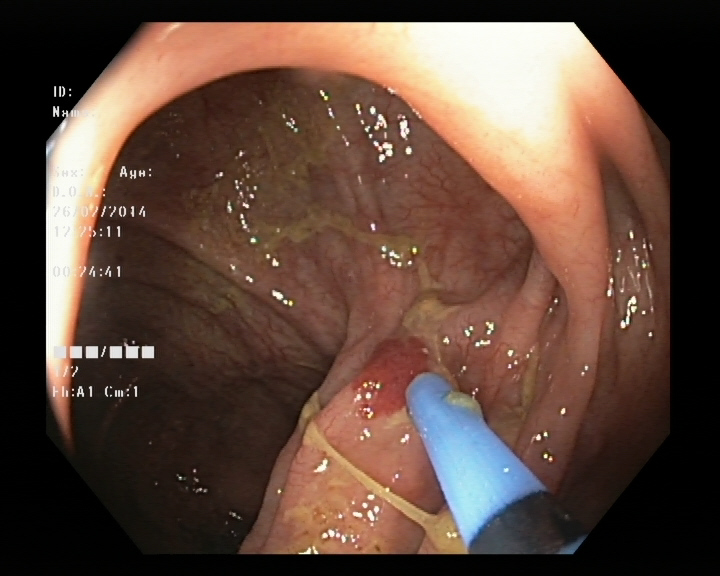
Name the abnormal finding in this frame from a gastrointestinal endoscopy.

angiectasia